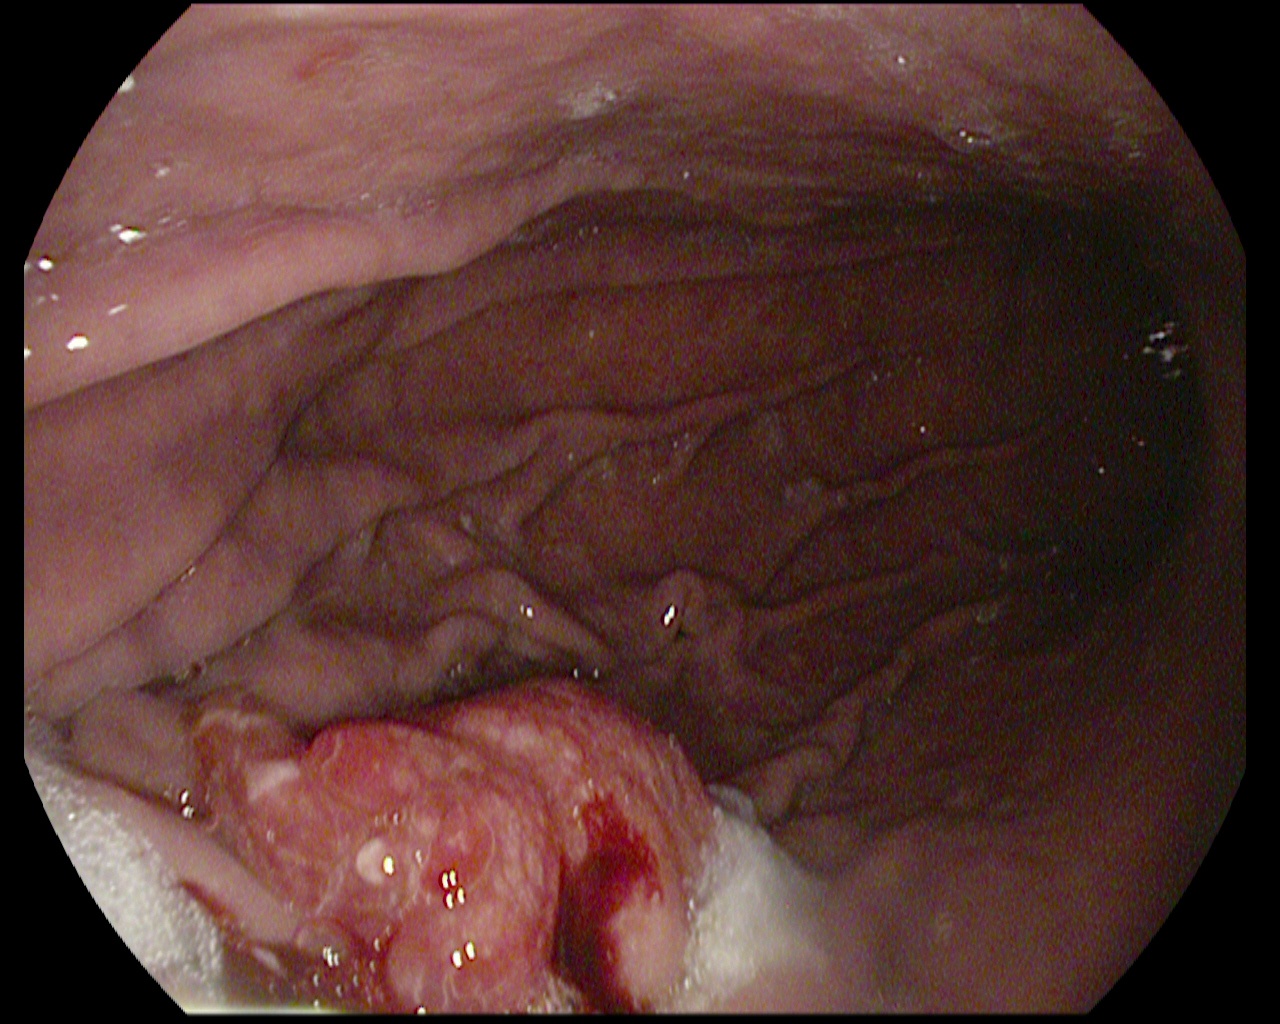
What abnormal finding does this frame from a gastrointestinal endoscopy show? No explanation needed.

gastric polyp